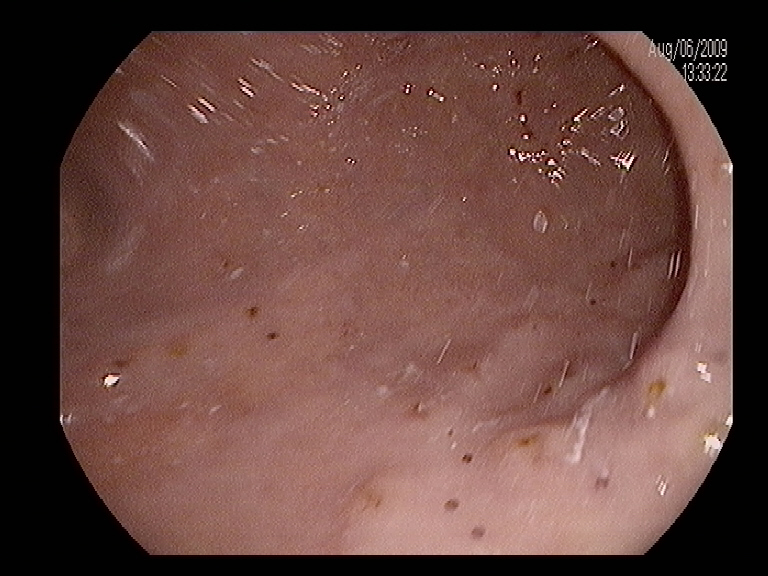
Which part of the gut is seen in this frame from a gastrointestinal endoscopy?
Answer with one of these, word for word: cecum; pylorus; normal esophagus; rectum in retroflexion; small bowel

small bowel